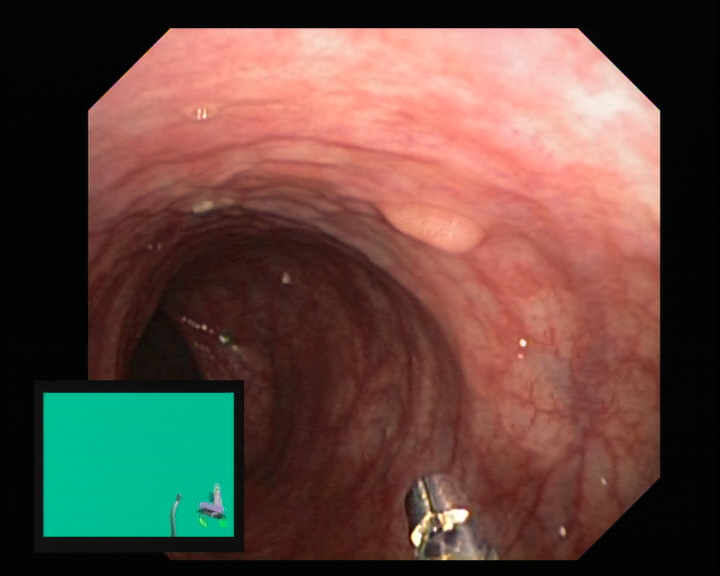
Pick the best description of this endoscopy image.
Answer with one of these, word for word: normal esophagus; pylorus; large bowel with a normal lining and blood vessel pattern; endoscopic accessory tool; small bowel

endoscopic accessory tool